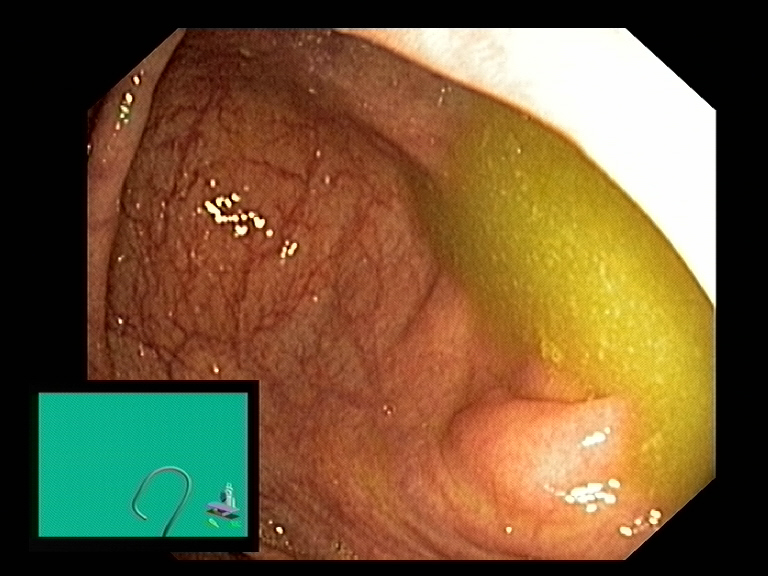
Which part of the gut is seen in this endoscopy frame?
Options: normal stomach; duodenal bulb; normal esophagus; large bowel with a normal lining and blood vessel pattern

large bowel with a normal lining and blood vessel pattern